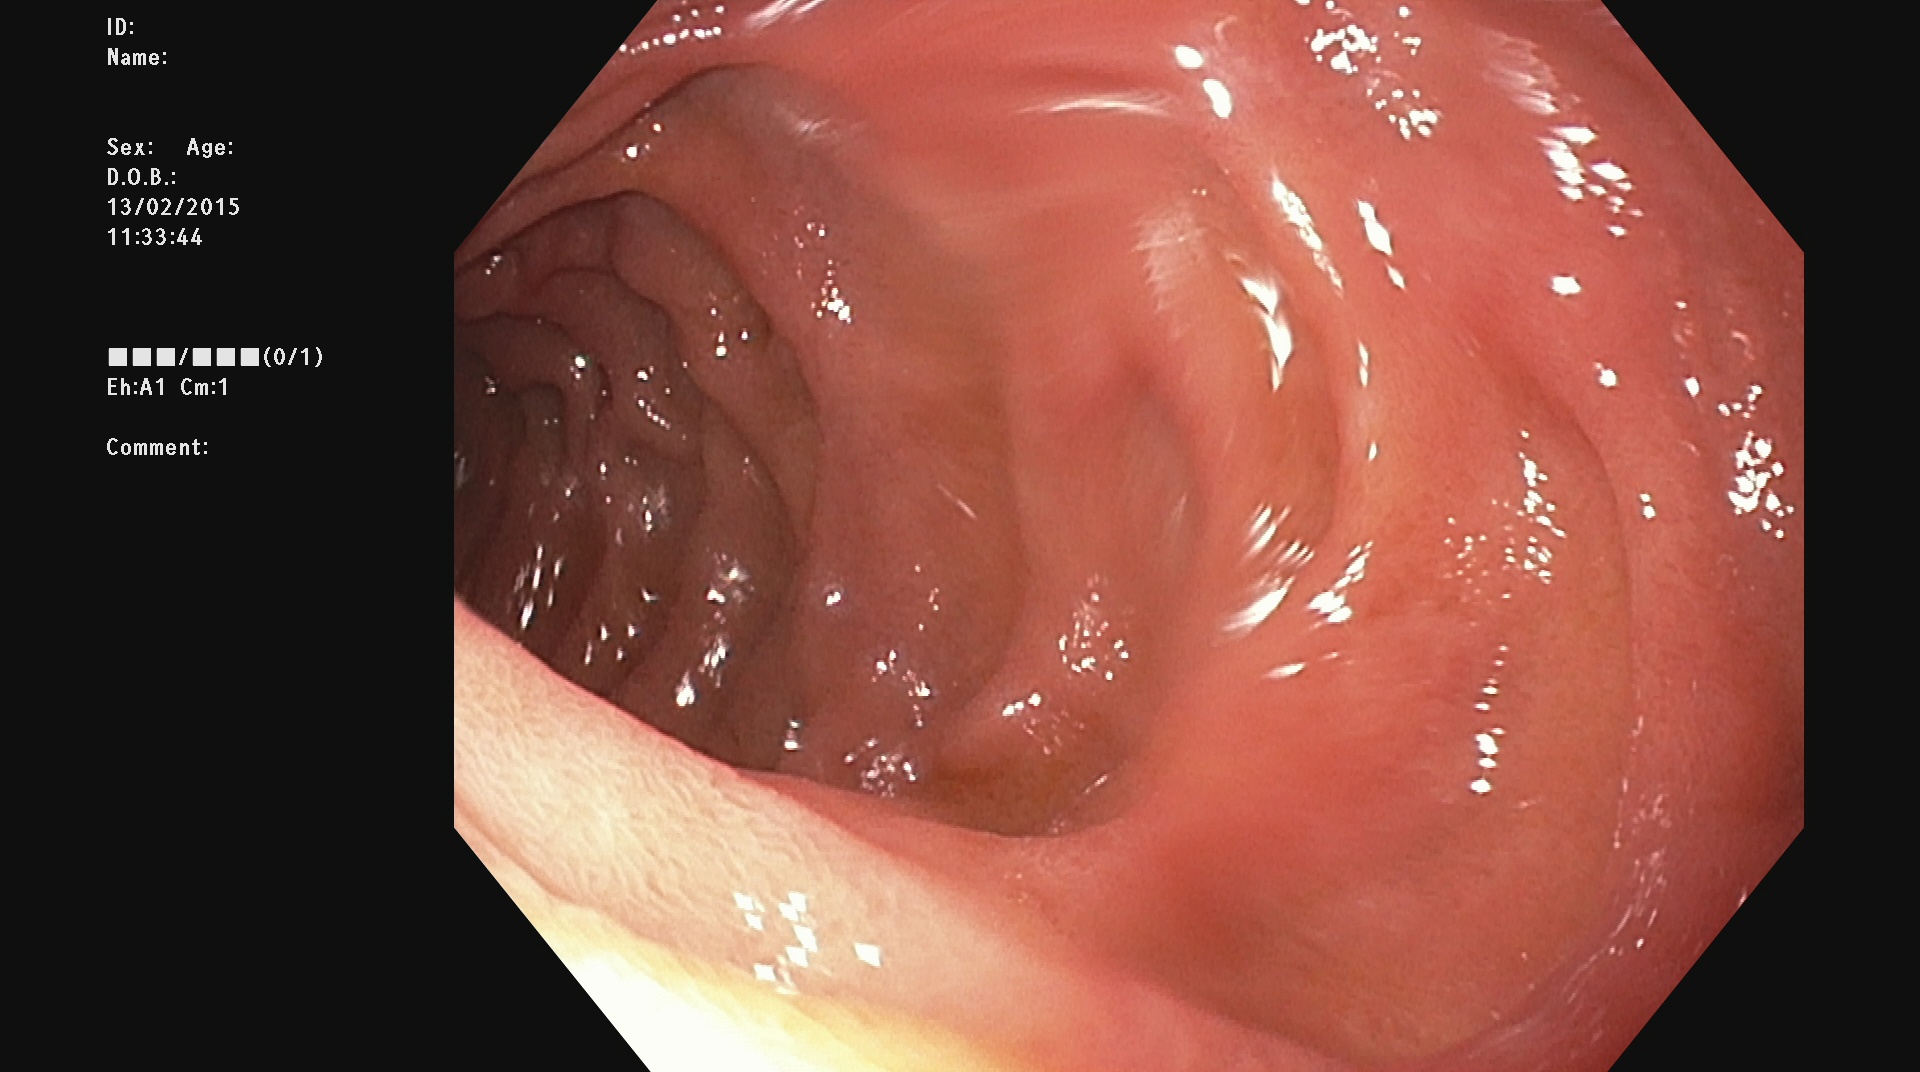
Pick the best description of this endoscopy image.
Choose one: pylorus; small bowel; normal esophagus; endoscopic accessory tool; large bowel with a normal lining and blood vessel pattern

small bowel